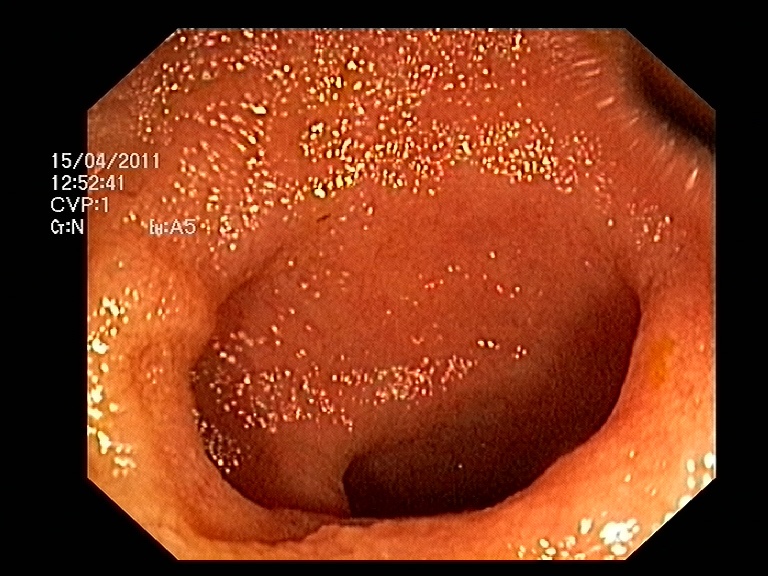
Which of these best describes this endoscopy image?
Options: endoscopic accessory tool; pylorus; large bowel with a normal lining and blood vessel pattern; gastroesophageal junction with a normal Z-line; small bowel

small bowel